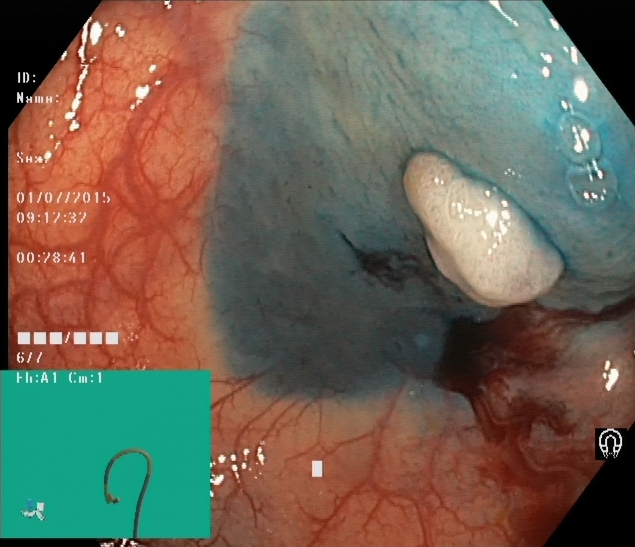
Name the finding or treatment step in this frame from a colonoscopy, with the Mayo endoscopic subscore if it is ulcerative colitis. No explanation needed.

dyed and lifted polyp (pre-resection)